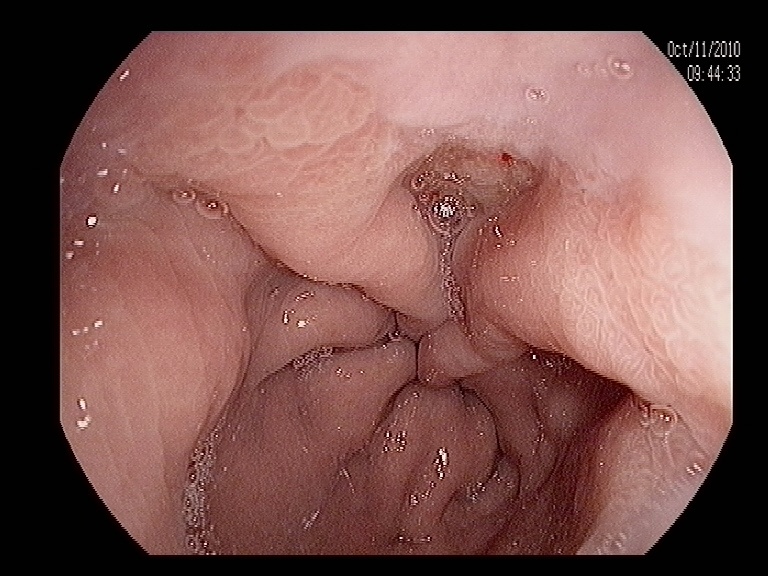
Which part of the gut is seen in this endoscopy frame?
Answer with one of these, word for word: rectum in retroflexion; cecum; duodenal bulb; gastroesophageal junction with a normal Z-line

gastroesophageal junction with a normal Z-line